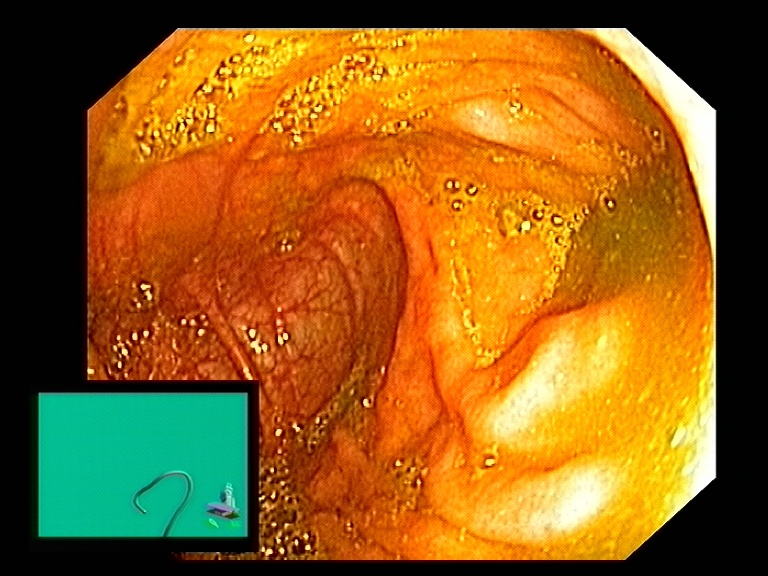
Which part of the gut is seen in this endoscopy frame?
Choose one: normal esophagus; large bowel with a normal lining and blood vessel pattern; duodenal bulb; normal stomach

large bowel with a normal lining and blood vessel pattern